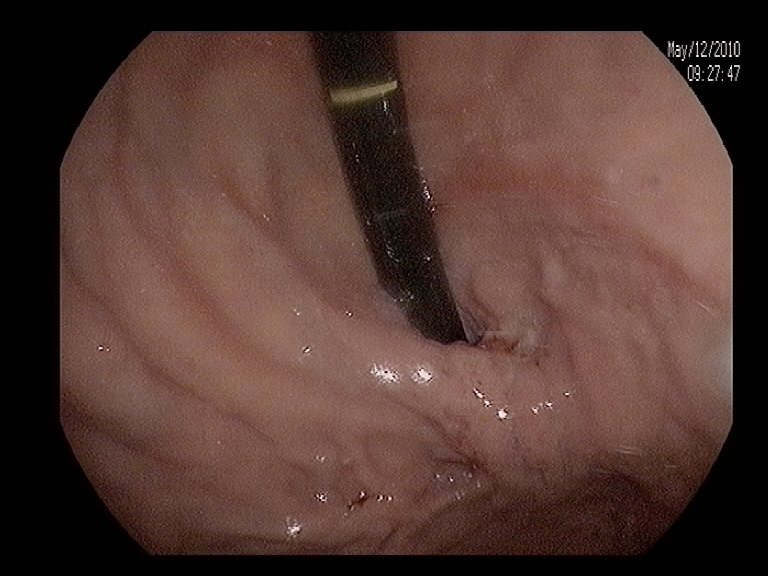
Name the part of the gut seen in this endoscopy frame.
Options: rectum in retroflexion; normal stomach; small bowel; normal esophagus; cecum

normal stomach